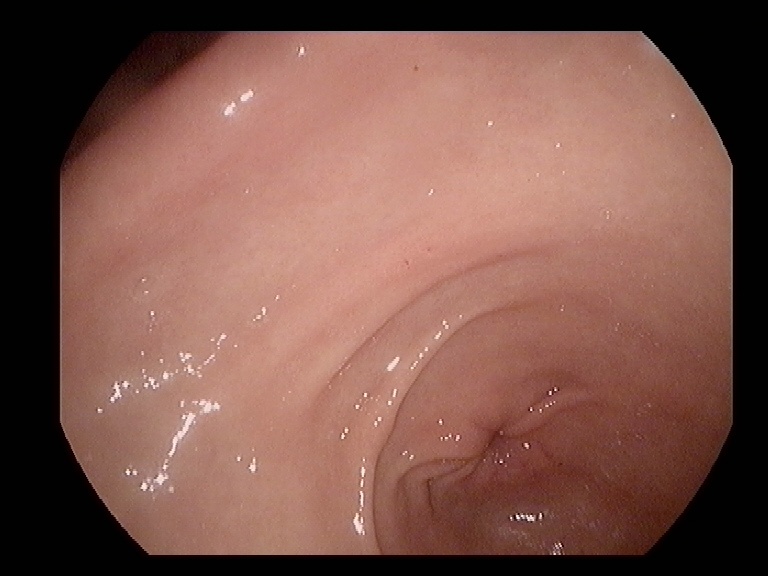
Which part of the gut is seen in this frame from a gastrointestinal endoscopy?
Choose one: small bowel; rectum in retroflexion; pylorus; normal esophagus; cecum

pylorus